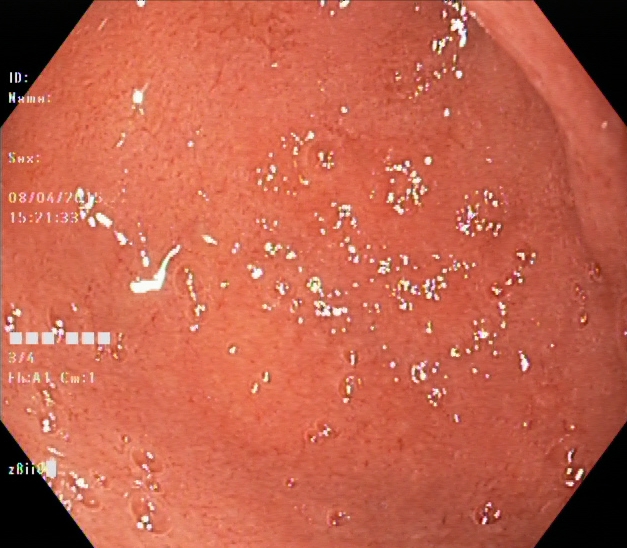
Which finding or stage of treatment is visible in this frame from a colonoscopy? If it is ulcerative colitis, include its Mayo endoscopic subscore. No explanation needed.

ulcerative colitis, Mayo endoscopic subscore 2